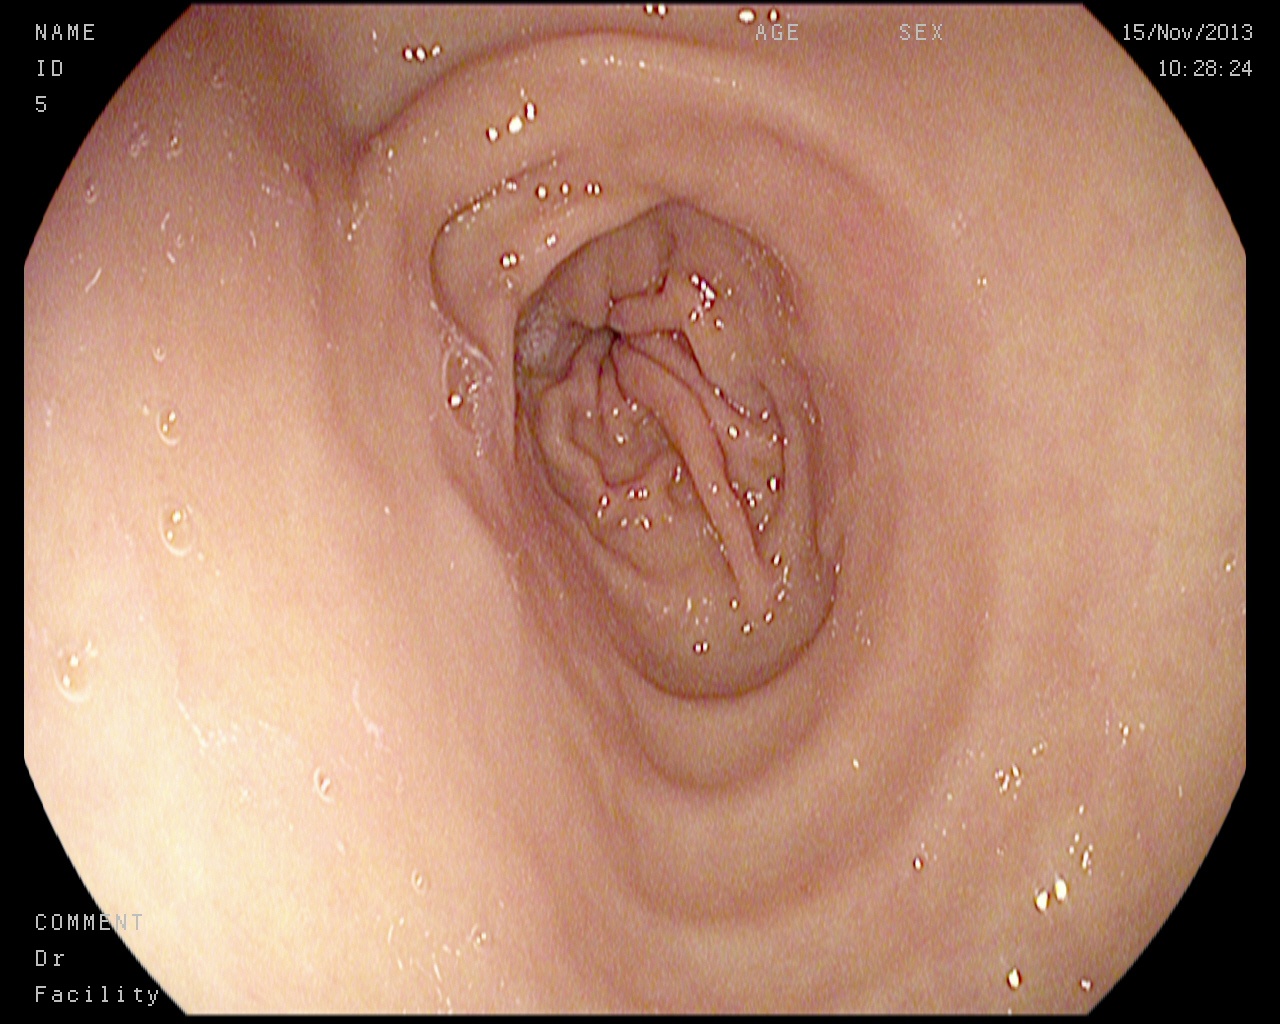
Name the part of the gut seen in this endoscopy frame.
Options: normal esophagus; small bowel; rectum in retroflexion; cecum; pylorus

pylorus